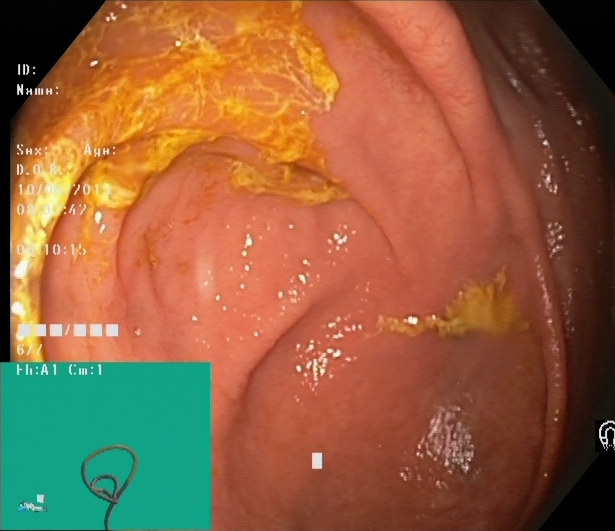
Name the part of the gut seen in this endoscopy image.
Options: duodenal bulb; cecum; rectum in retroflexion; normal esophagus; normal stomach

cecum